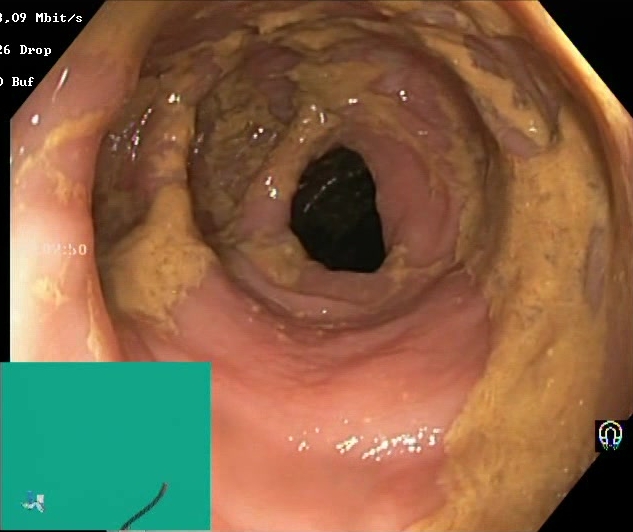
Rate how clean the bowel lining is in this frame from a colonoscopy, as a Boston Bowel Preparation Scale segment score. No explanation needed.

Boston Bowel Preparation Scale score 0–1 (inadequate preparation)